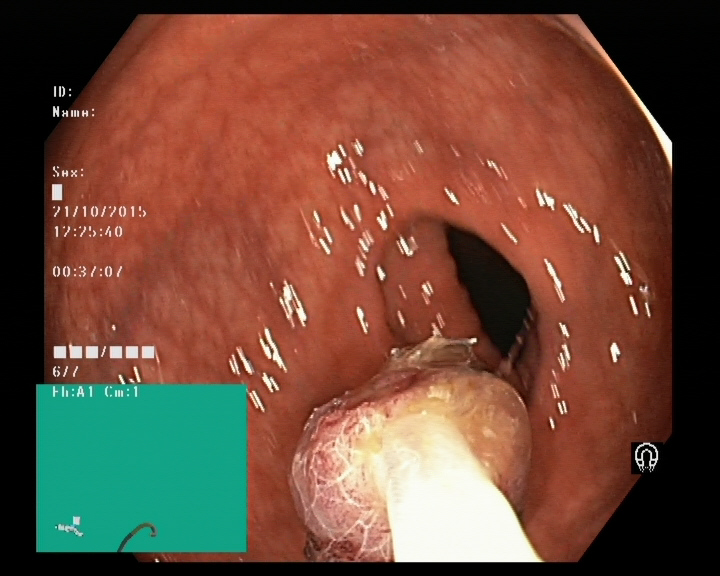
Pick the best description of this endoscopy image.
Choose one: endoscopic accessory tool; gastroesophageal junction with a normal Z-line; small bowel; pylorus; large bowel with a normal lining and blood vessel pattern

endoscopic accessory tool